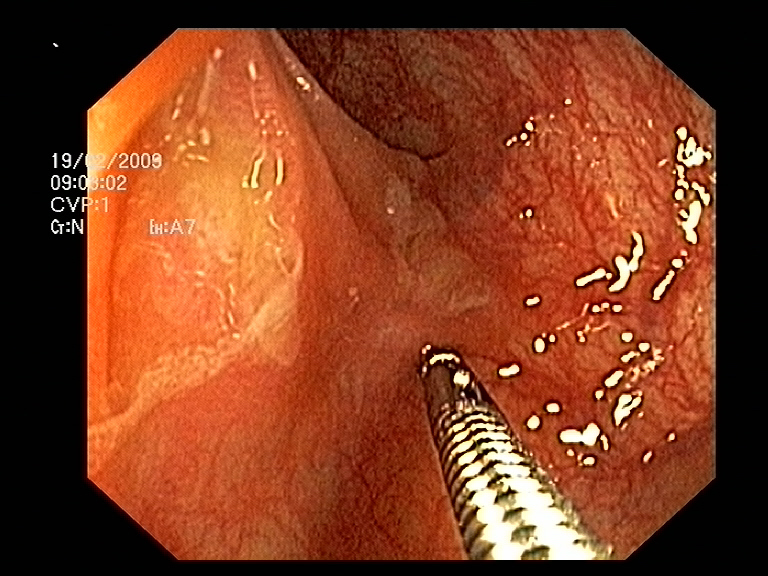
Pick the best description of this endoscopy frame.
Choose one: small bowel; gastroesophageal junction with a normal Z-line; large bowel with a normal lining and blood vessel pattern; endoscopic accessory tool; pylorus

endoscopic accessory tool